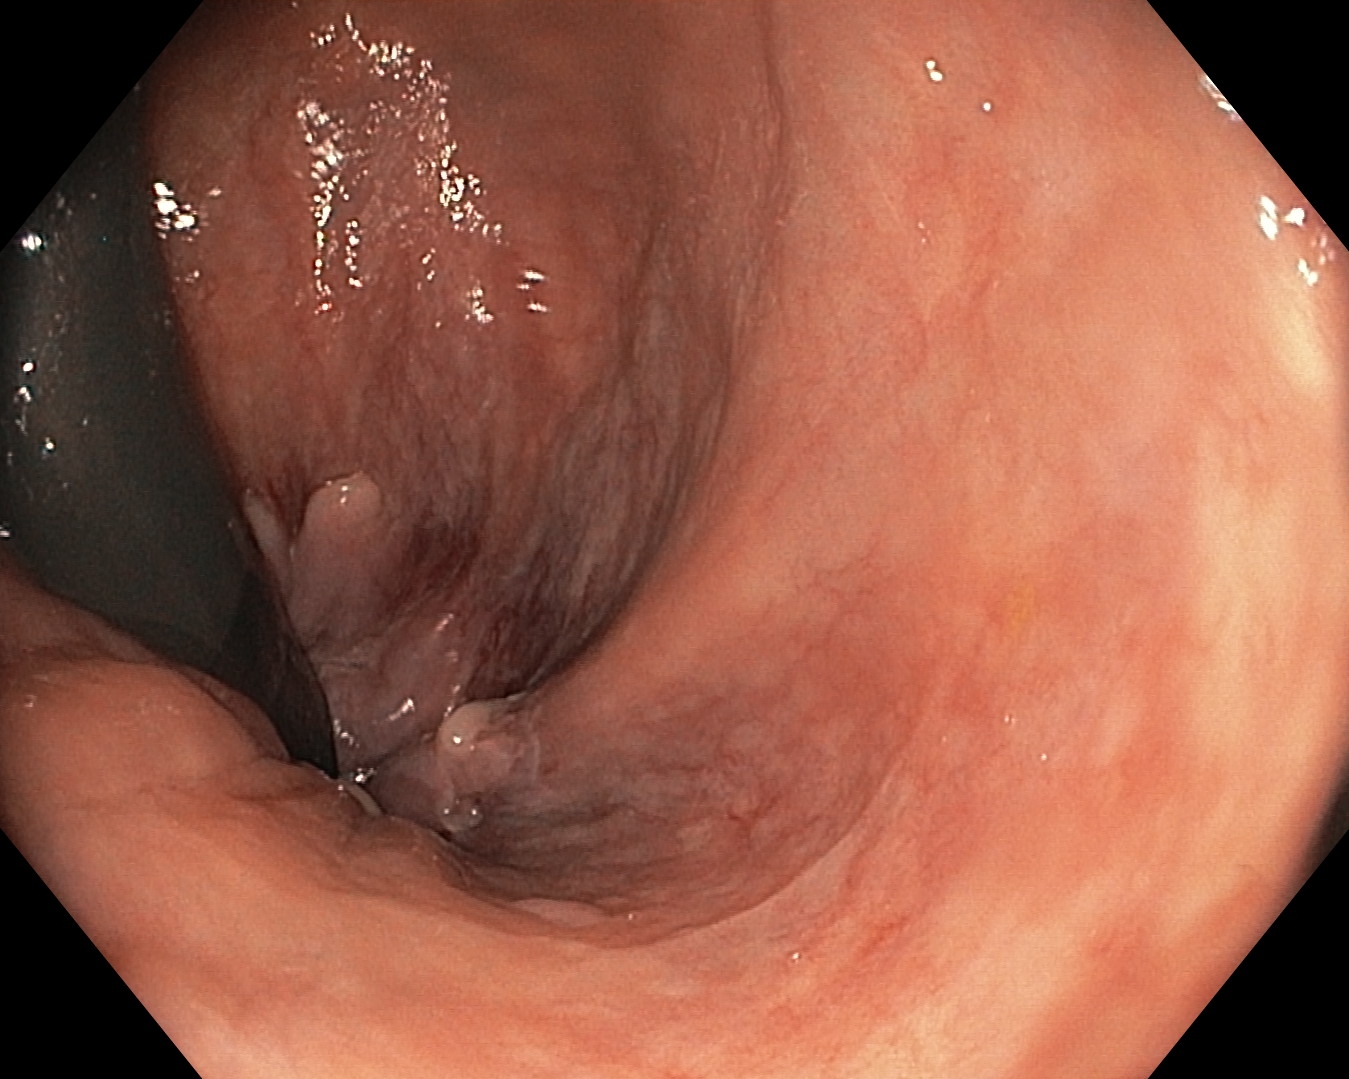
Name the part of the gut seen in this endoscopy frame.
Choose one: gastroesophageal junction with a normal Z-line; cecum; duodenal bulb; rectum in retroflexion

rectum in retroflexion